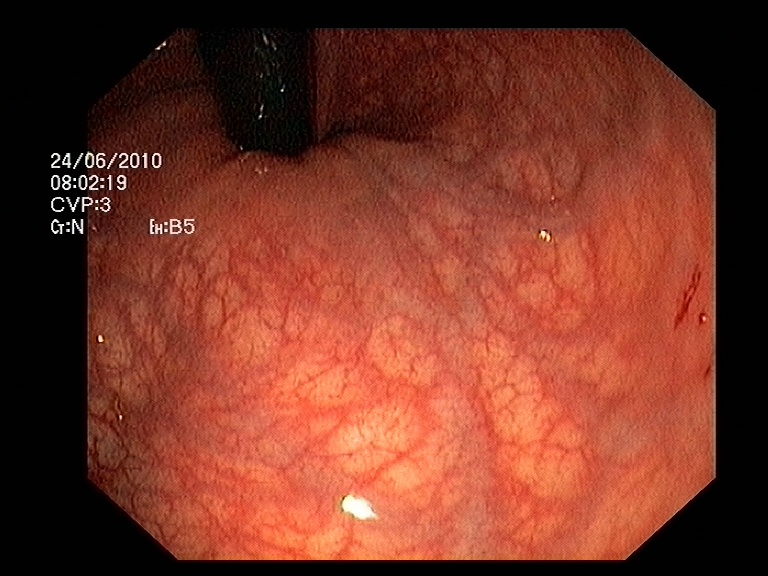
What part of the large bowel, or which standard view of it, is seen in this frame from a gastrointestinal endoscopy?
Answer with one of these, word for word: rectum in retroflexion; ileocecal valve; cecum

rectum in retroflexion